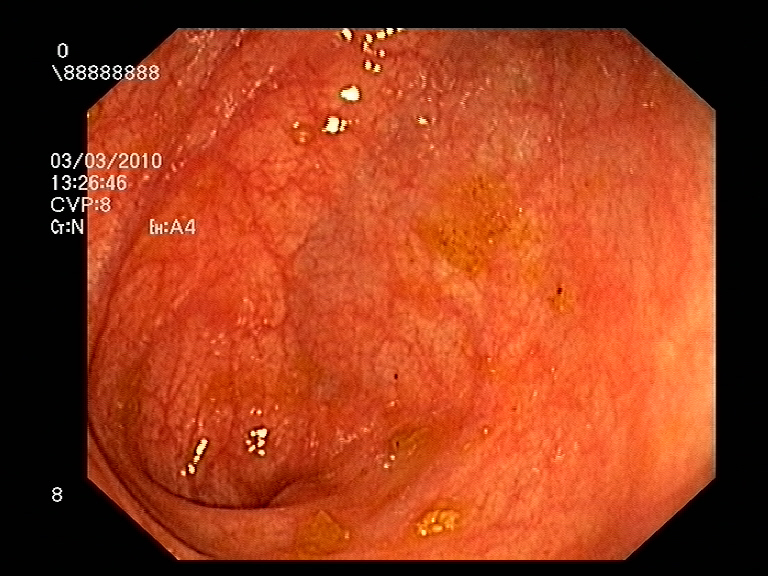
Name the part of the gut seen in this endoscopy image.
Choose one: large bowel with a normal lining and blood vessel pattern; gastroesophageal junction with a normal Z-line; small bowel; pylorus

large bowel with a normal lining and blood vessel pattern